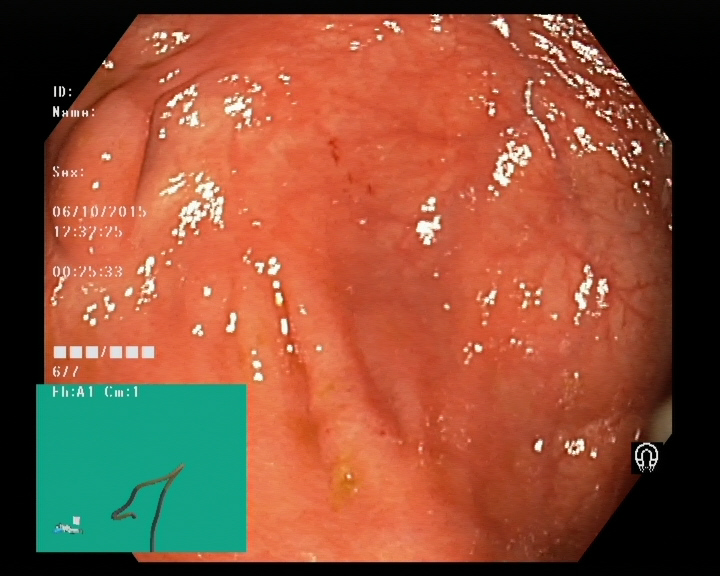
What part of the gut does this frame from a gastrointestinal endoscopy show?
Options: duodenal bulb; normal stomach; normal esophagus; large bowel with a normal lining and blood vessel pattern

large bowel with a normal lining and blood vessel pattern